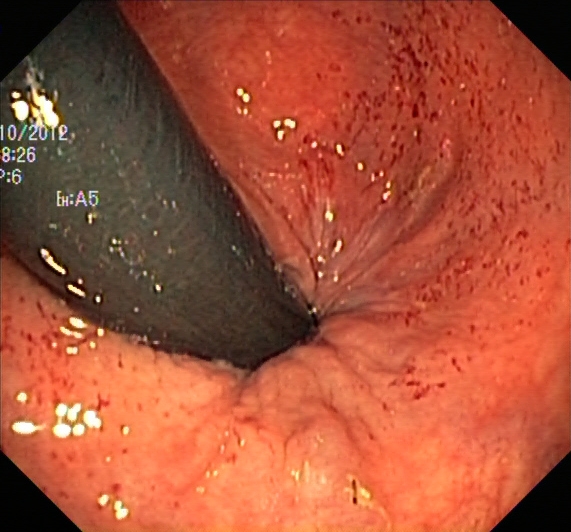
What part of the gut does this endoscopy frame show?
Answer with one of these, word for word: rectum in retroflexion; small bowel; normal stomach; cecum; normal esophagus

rectum in retroflexion